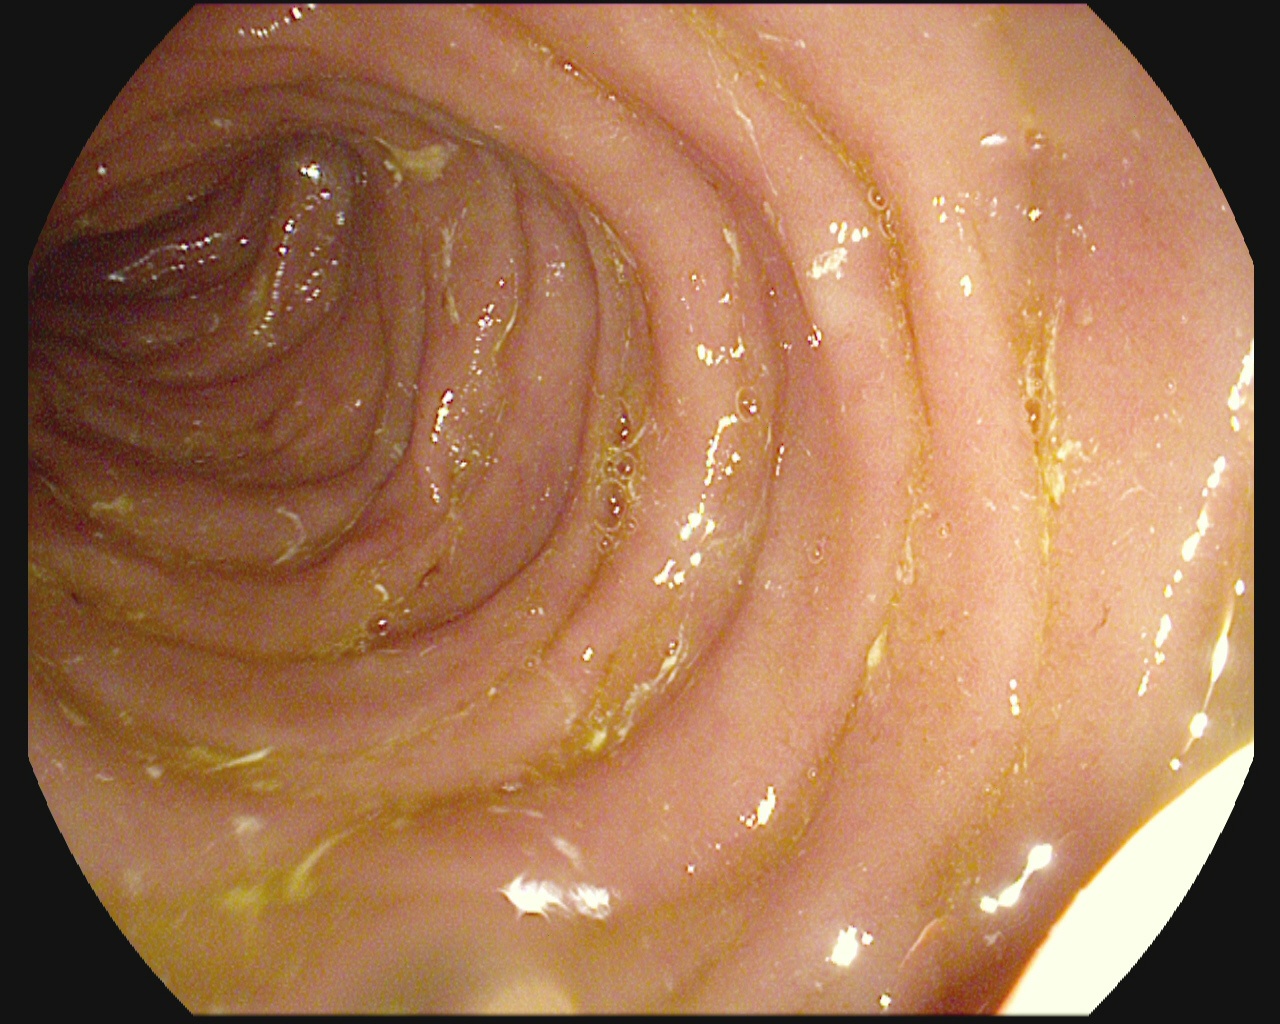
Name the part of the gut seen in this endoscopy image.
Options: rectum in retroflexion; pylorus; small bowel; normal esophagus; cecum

small bowel